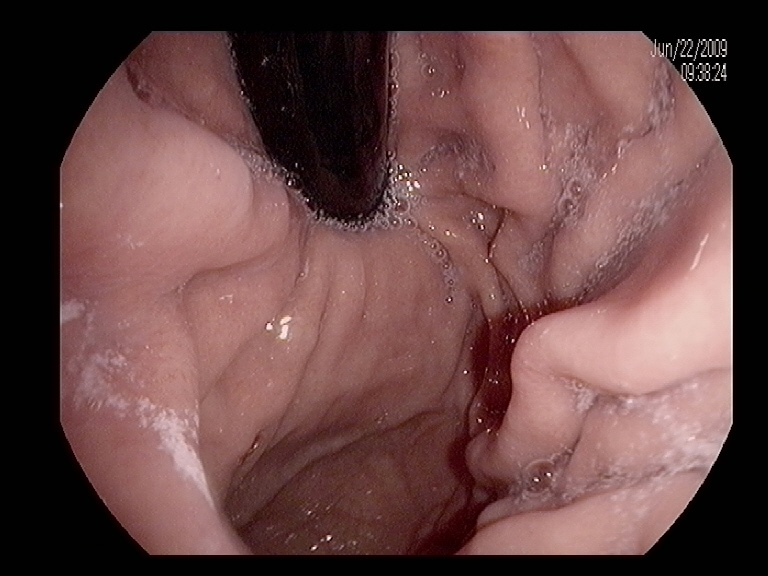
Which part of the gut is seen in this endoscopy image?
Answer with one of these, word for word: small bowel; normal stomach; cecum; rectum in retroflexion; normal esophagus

normal stomach